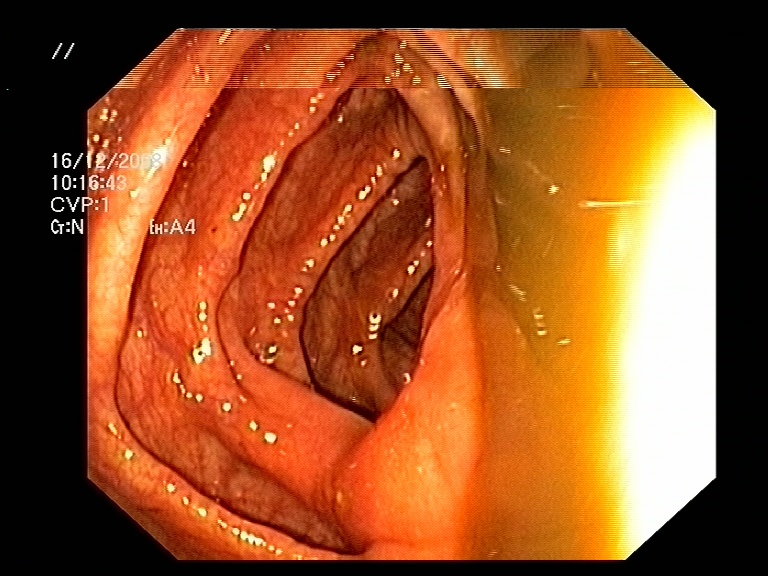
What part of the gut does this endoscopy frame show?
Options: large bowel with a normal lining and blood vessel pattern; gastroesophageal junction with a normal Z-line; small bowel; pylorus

large bowel with a normal lining and blood vessel pattern